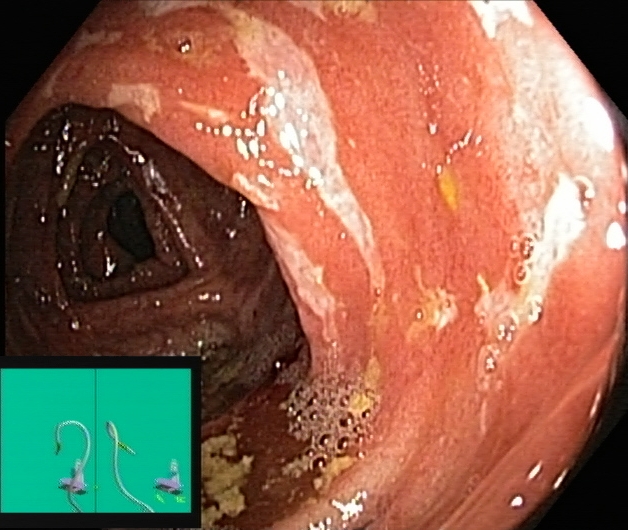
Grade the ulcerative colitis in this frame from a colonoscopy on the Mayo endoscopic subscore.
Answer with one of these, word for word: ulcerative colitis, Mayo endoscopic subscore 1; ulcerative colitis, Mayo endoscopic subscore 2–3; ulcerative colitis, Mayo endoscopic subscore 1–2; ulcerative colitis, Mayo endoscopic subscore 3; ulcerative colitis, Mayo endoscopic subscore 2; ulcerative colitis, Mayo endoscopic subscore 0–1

ulcerative colitis, Mayo endoscopic subscore 3